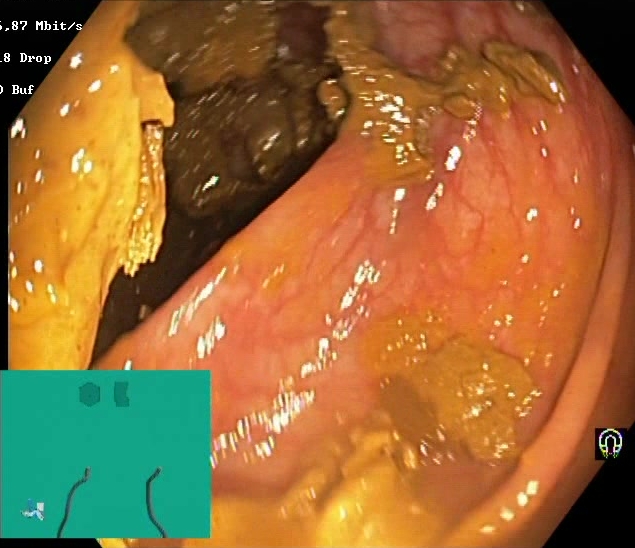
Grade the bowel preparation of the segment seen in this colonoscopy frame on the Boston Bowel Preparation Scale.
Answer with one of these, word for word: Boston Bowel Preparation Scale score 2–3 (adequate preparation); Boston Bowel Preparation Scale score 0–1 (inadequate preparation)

Boston Bowel Preparation Scale score 0–1 (inadequate preparation)